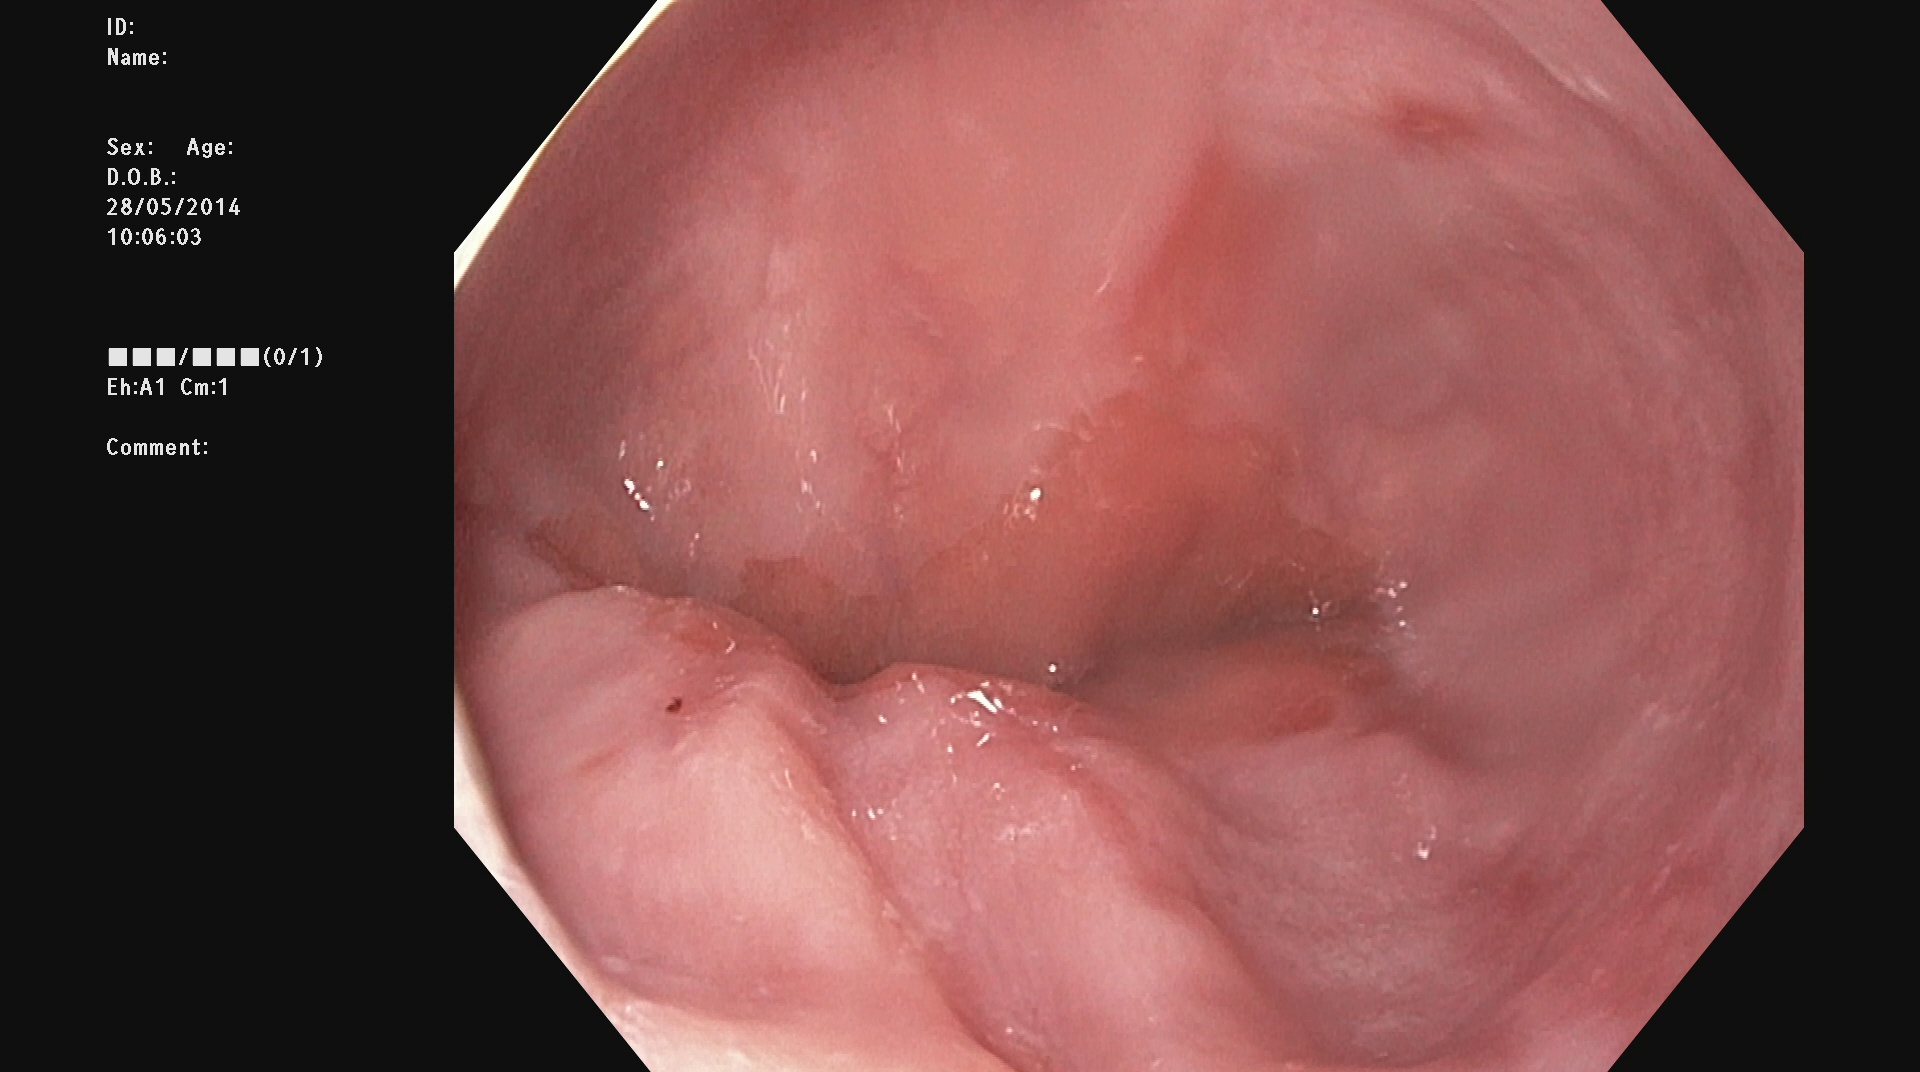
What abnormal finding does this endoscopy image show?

esophagitis